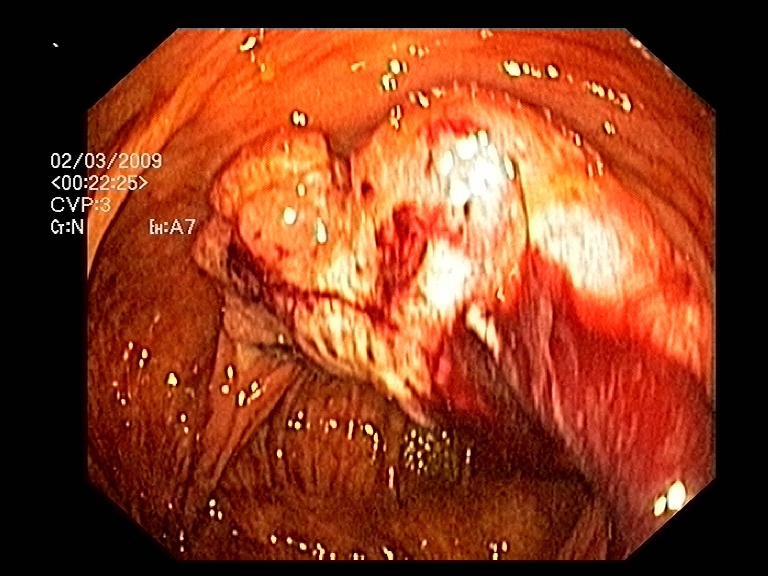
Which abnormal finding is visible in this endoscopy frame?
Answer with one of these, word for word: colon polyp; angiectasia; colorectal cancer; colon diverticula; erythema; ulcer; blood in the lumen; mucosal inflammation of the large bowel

colorectal cancer